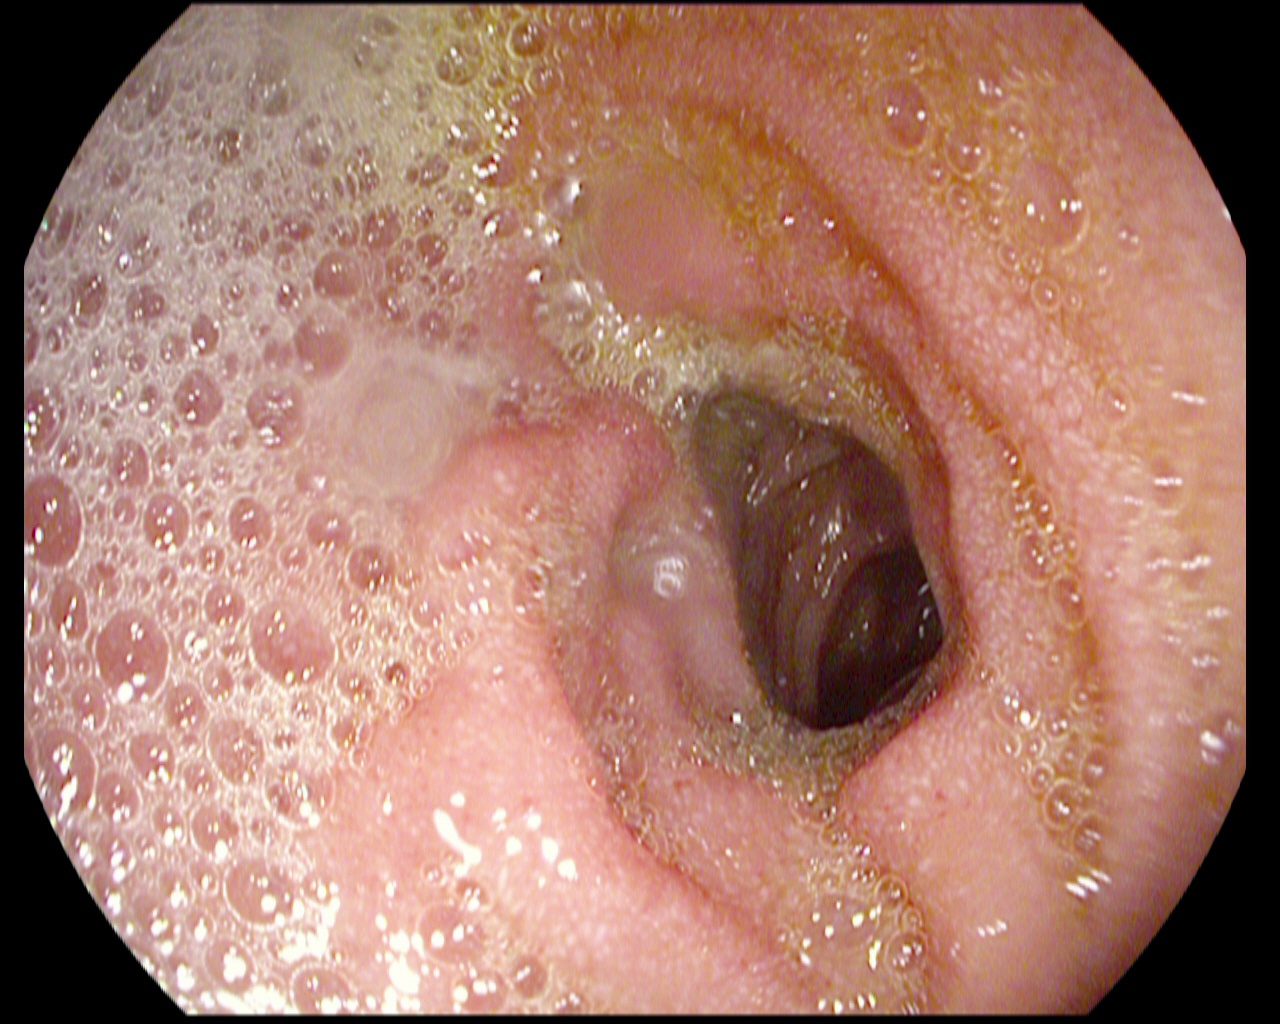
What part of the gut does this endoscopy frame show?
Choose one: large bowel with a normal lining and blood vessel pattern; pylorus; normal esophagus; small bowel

small bowel